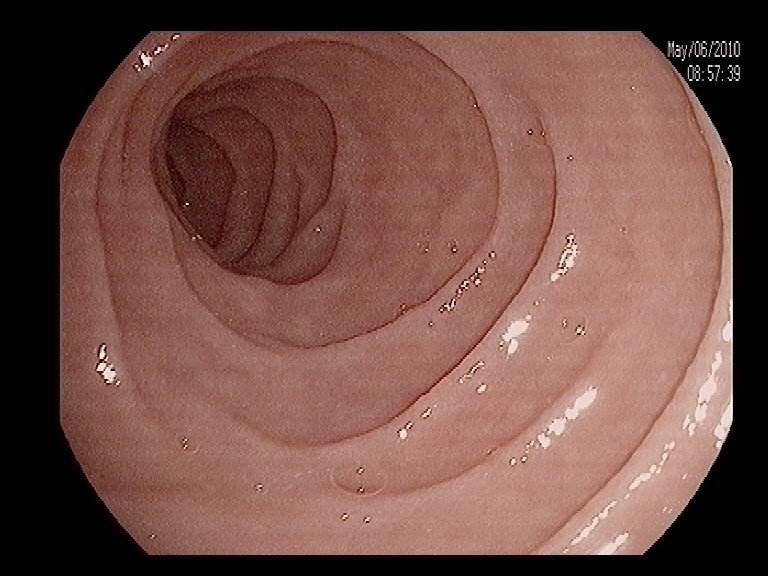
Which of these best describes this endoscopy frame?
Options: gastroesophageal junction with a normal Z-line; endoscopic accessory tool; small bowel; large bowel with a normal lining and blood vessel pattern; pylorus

small bowel